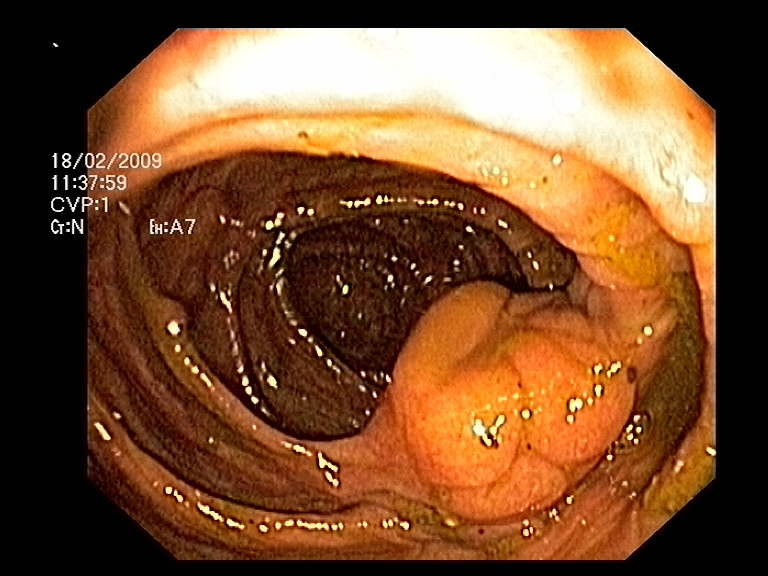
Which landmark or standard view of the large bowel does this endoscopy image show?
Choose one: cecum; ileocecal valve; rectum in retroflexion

ileocecal valve